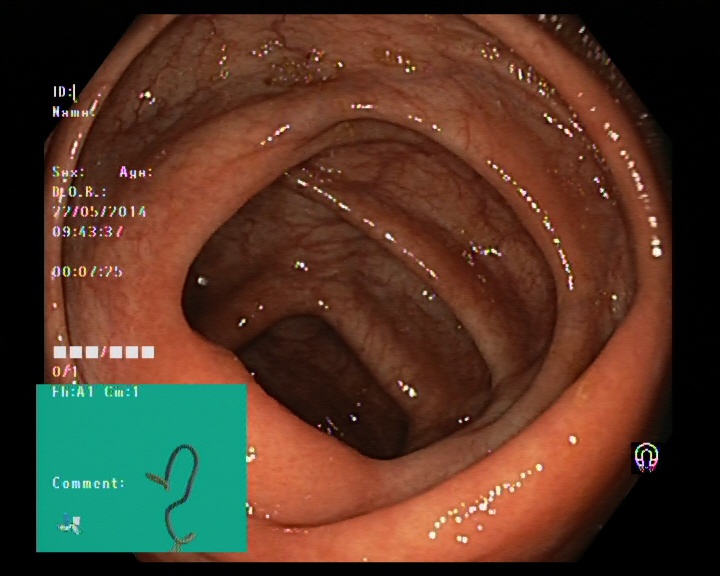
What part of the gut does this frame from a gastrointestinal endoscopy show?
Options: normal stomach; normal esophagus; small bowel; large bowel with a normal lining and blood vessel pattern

large bowel with a normal lining and blood vessel pattern